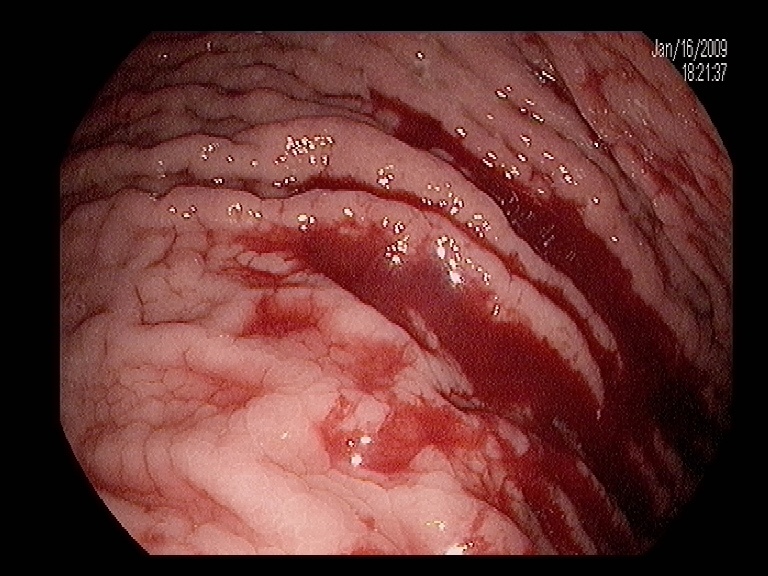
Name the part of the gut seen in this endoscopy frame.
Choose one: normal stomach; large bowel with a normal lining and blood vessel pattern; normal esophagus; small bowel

normal stomach